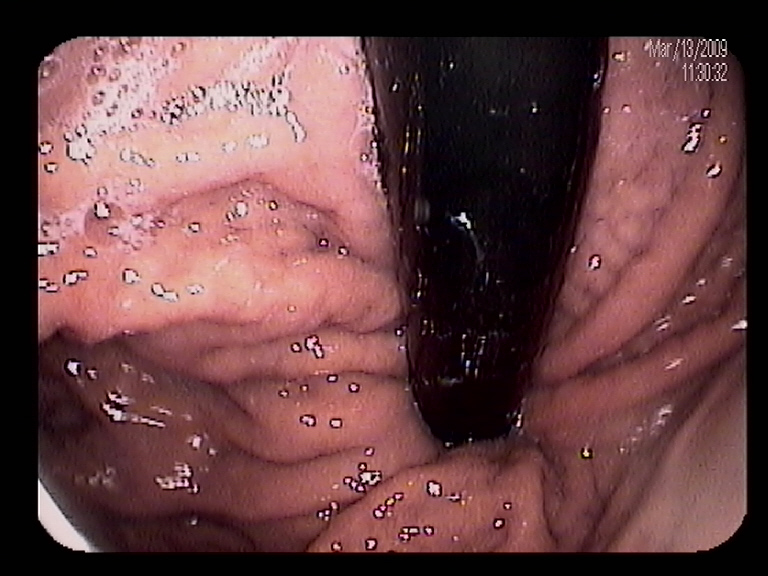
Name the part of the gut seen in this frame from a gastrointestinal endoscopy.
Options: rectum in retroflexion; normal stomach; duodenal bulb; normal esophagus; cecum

normal stomach